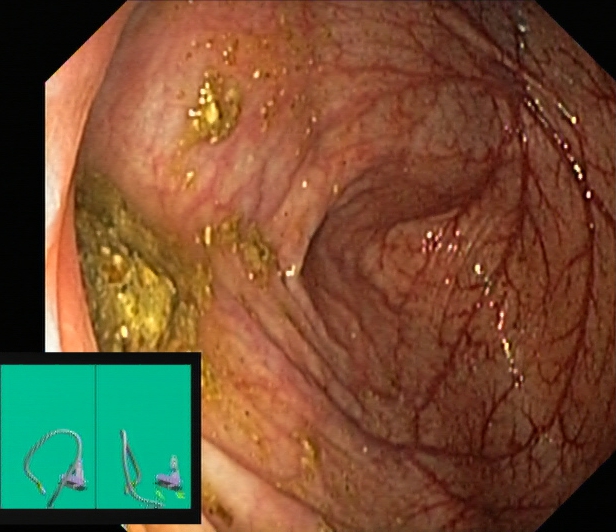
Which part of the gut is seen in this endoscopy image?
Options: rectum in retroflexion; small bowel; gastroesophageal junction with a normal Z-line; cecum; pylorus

cecum